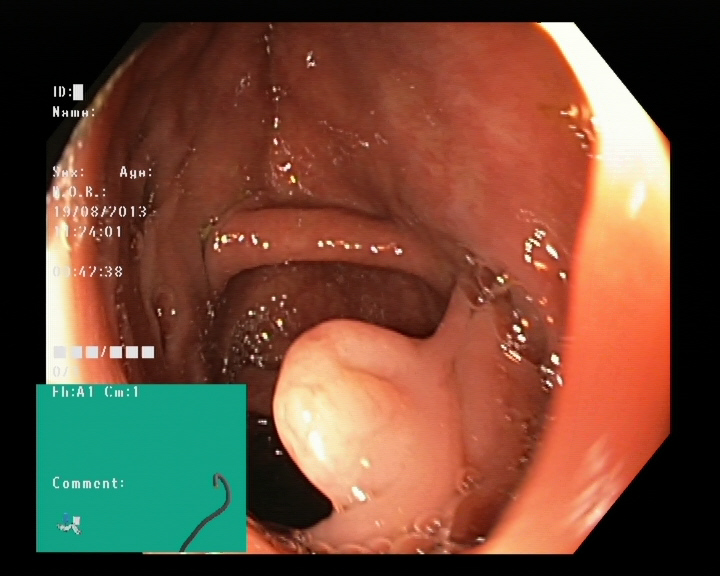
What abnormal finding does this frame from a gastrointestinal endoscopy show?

colon polyp